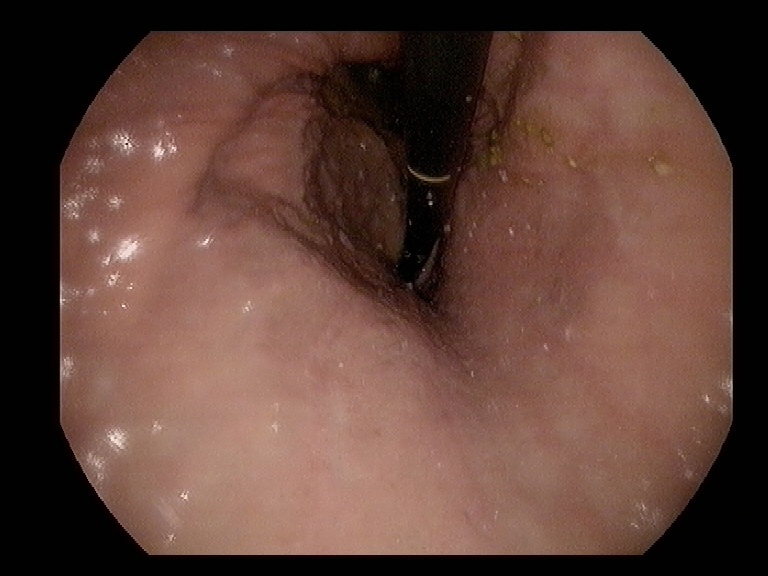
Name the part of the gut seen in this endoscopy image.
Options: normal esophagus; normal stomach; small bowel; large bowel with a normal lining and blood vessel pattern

normal stomach